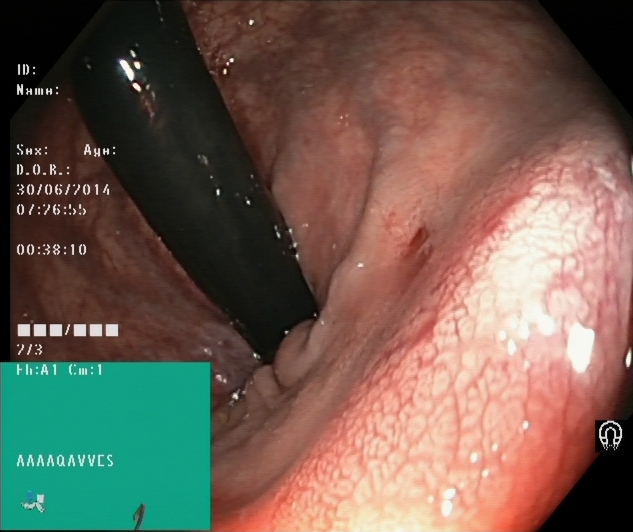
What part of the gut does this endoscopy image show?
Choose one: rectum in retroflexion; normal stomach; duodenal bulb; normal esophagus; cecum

rectum in retroflexion